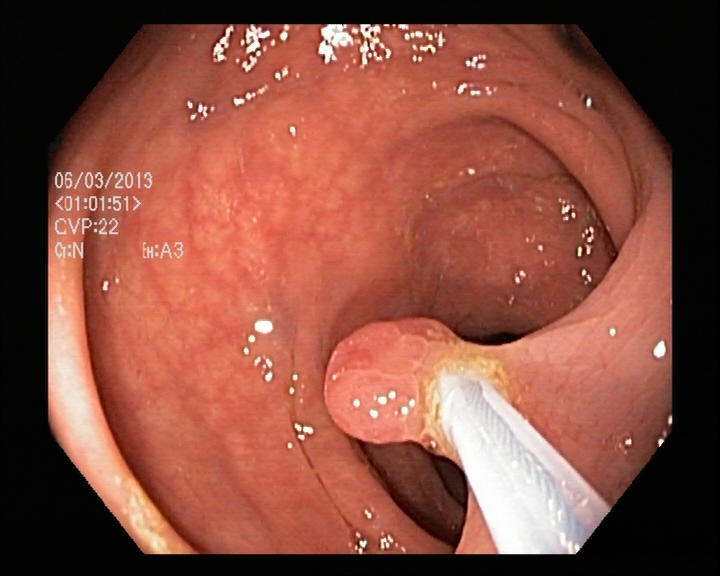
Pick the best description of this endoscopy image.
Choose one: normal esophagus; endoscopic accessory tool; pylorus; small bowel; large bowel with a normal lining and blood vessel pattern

endoscopic accessory tool